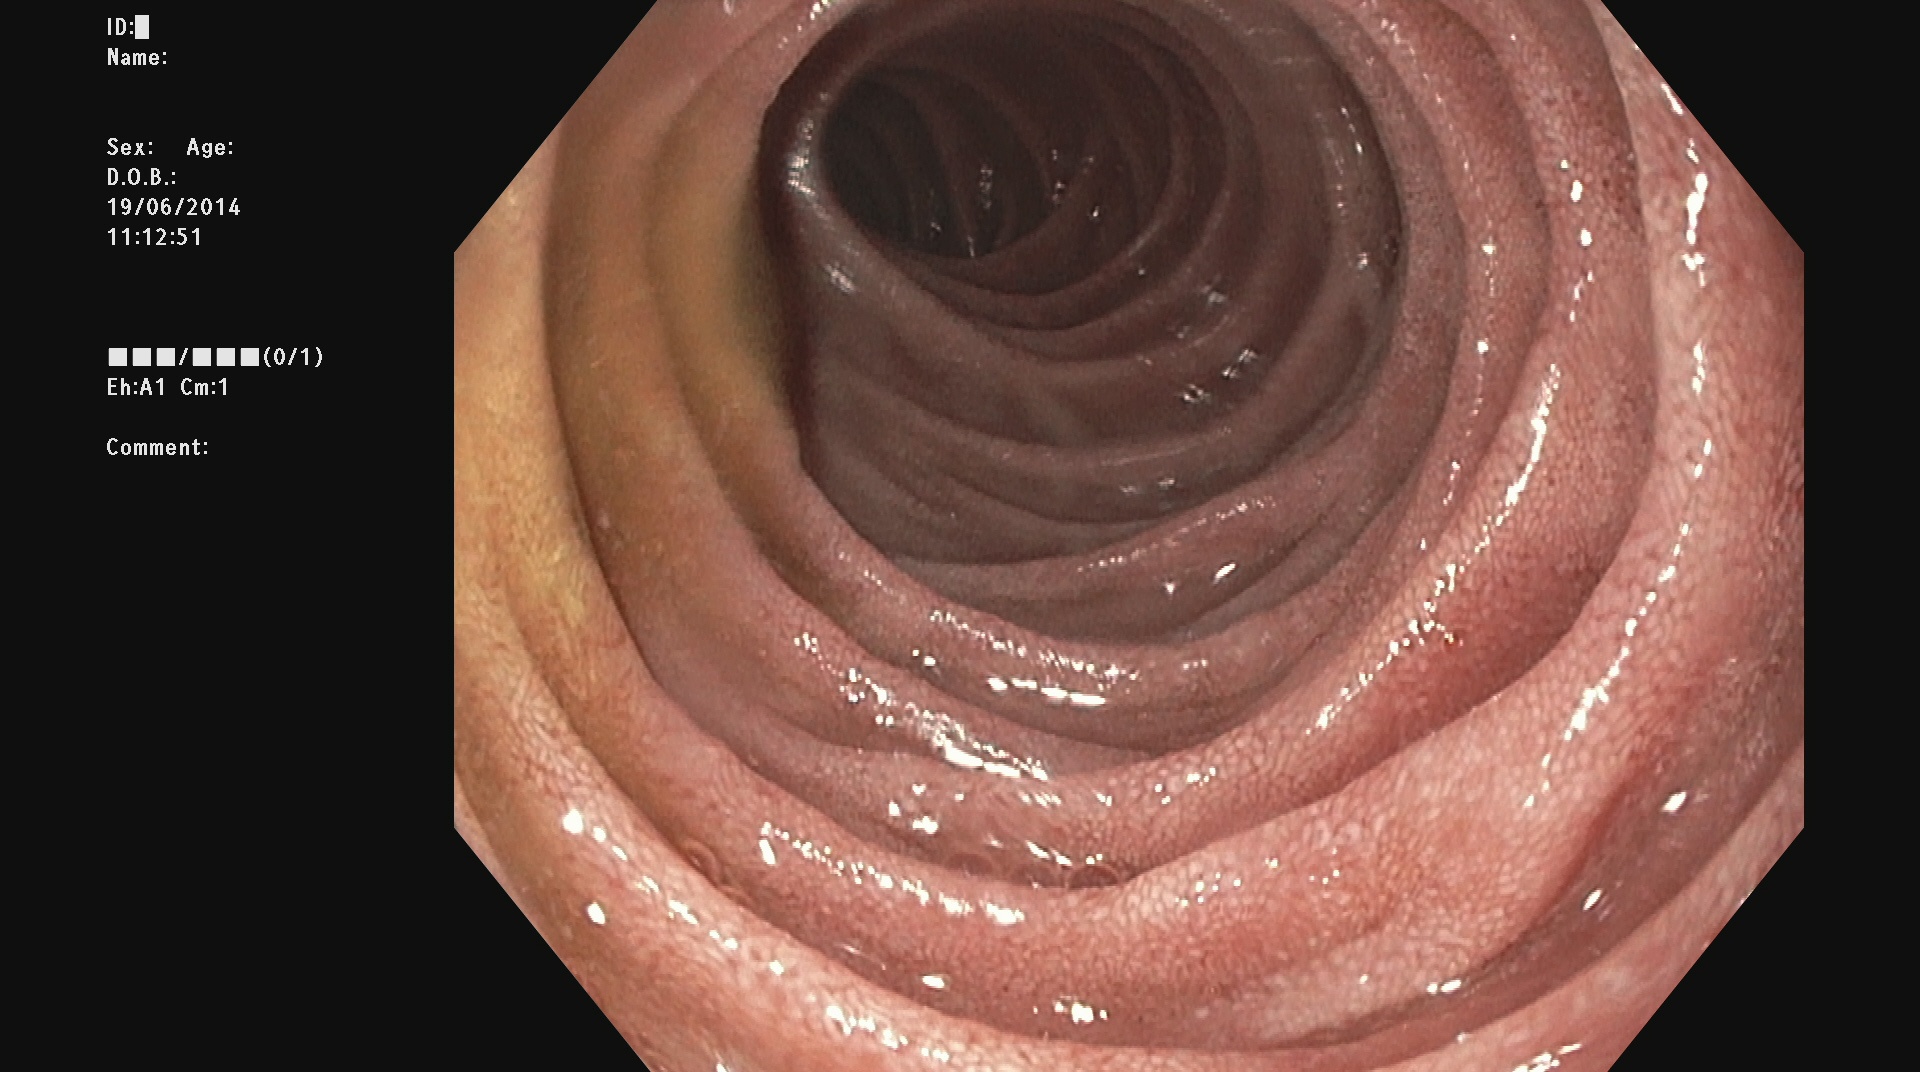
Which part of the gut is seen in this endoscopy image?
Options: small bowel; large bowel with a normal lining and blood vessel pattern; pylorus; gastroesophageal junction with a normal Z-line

small bowel